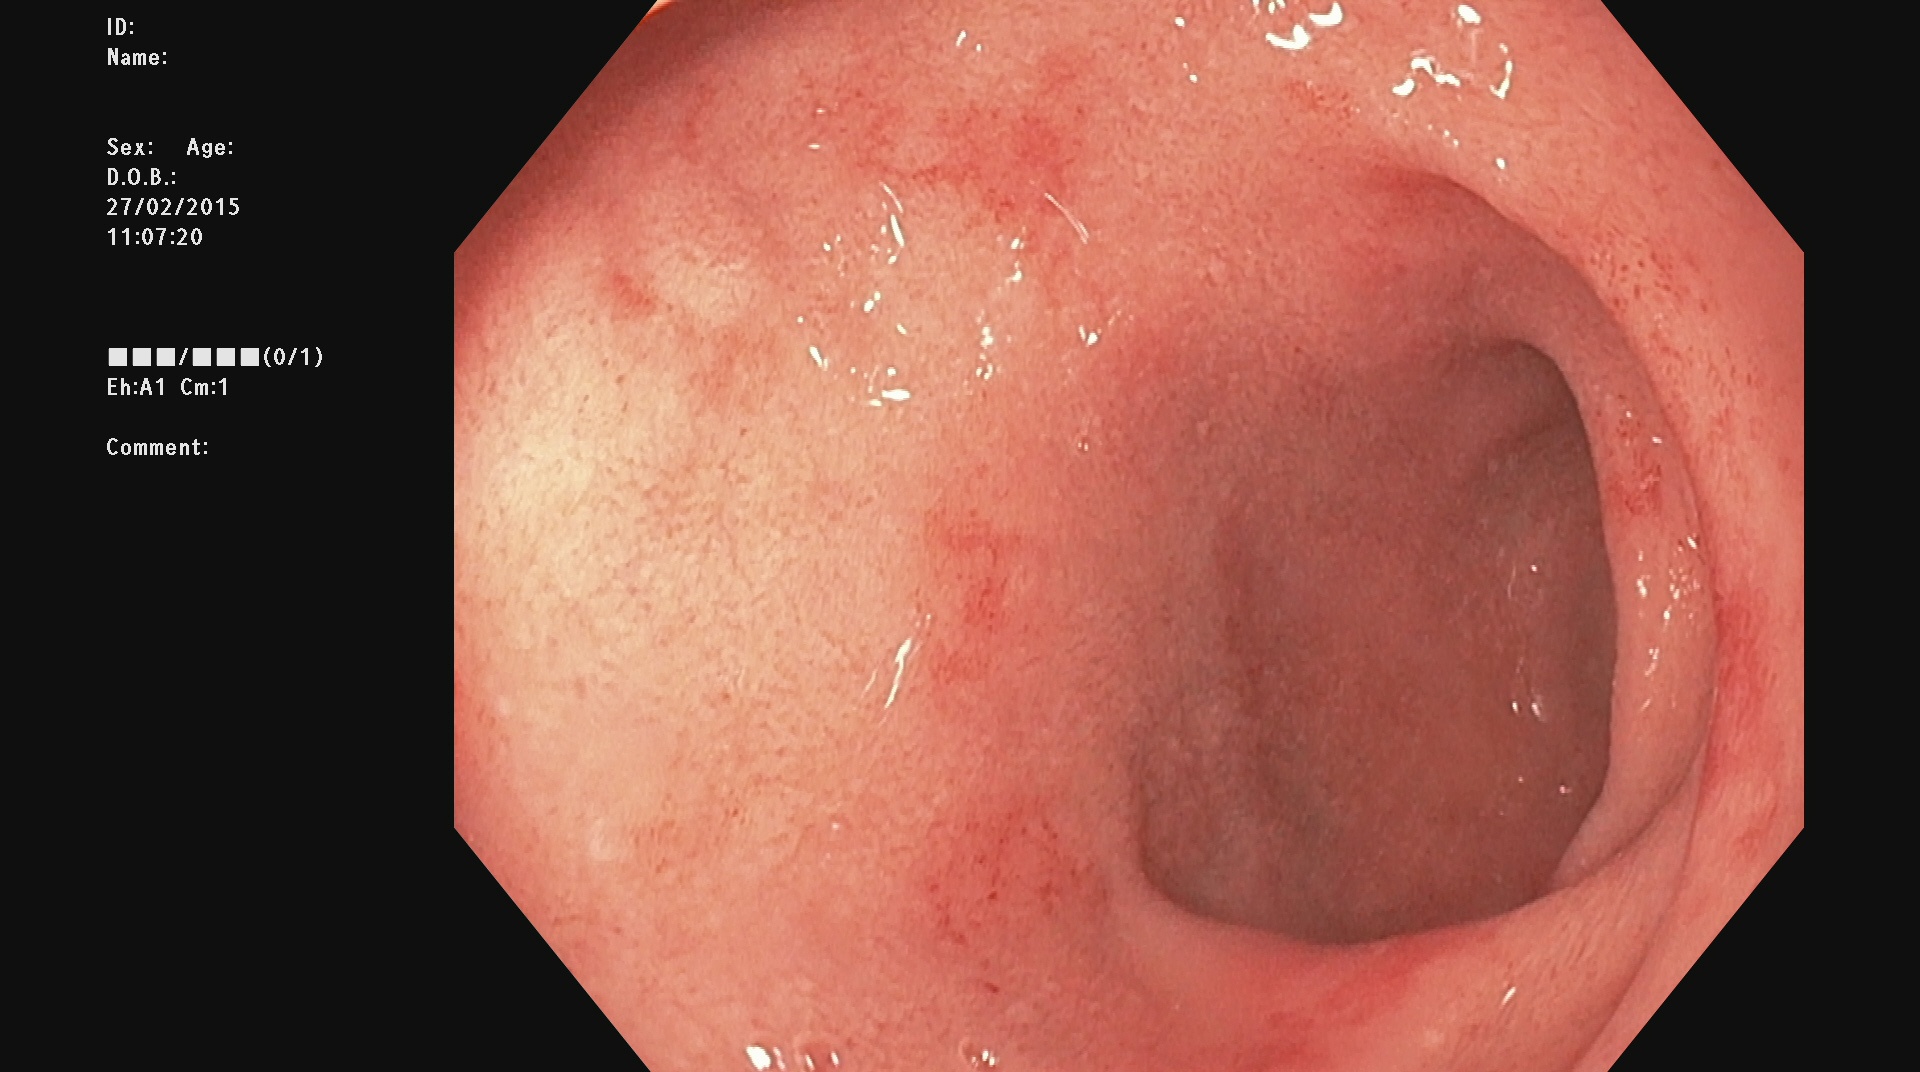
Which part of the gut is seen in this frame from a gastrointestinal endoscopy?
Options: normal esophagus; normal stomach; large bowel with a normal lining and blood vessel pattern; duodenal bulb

duodenal bulb